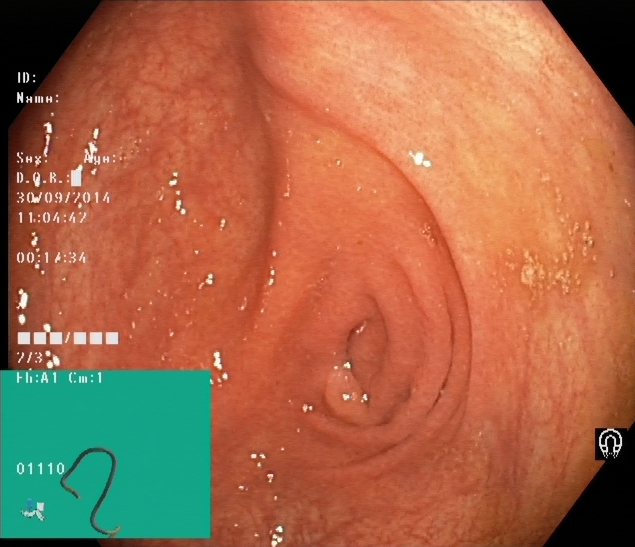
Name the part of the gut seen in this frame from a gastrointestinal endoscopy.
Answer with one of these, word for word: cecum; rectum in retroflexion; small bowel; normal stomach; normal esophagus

cecum